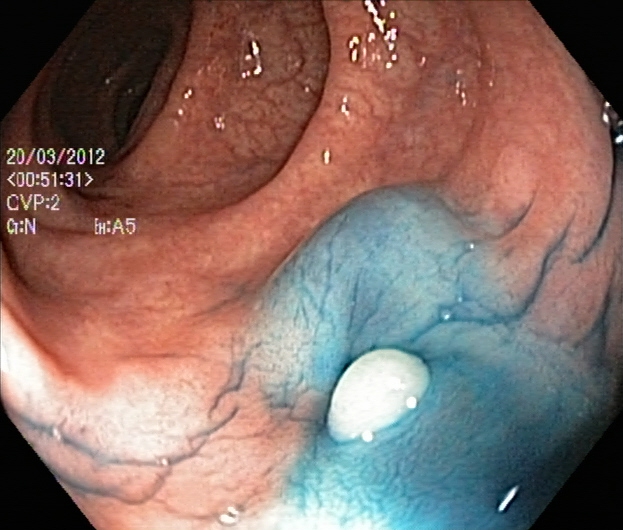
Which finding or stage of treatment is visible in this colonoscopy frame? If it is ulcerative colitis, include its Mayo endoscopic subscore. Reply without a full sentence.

dyed and lifted polyp (pre-resection)